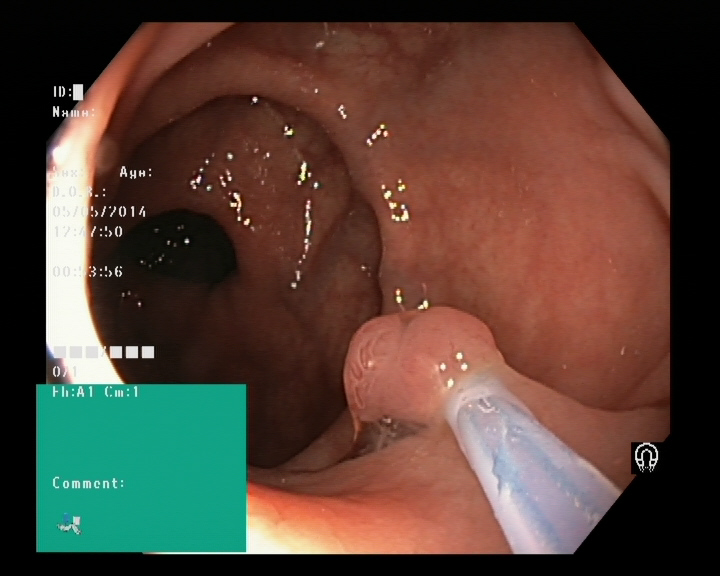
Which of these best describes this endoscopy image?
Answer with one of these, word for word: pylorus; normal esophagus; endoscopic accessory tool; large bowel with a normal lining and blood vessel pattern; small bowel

endoscopic accessory tool